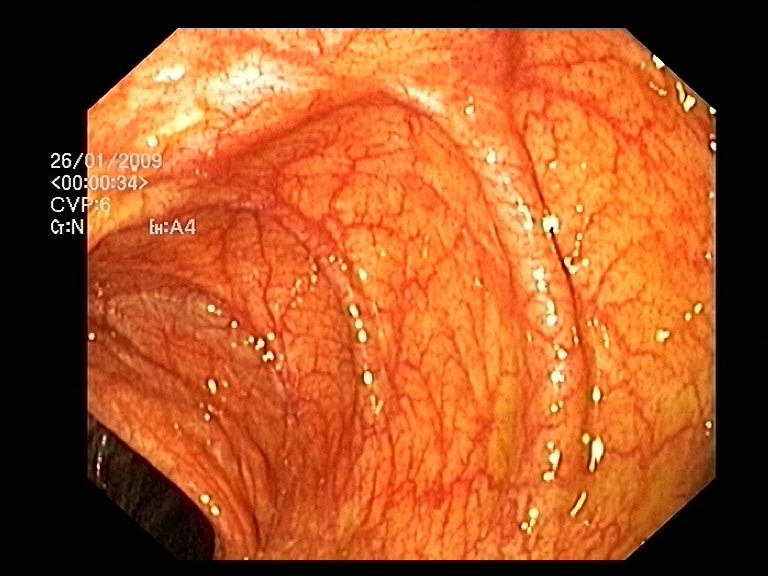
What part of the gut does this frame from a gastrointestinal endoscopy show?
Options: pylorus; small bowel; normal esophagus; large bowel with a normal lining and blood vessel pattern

large bowel with a normal lining and blood vessel pattern